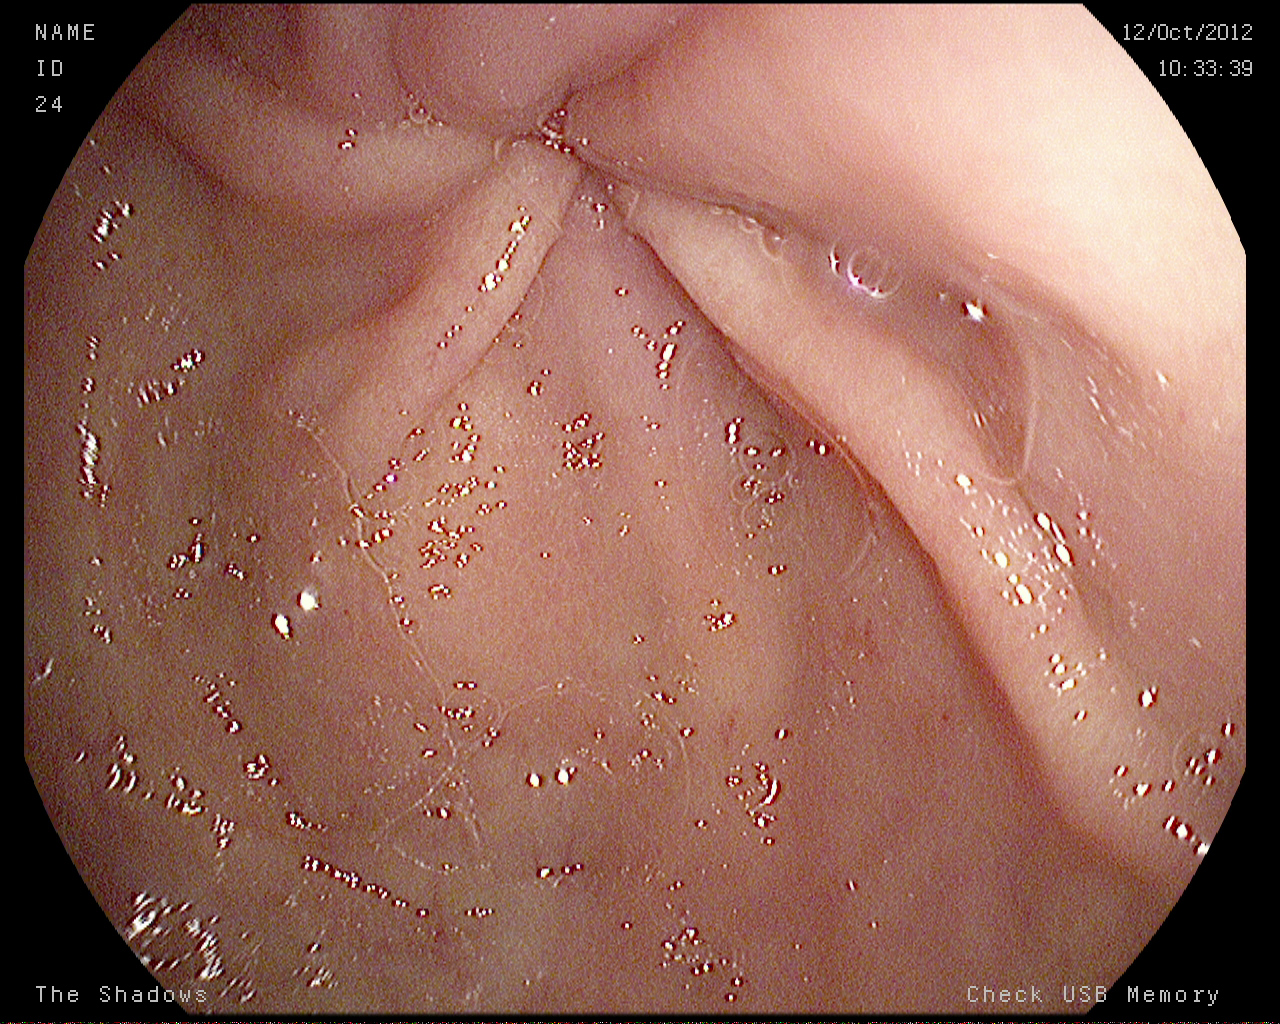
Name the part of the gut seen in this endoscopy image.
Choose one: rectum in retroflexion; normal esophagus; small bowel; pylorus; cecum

pylorus